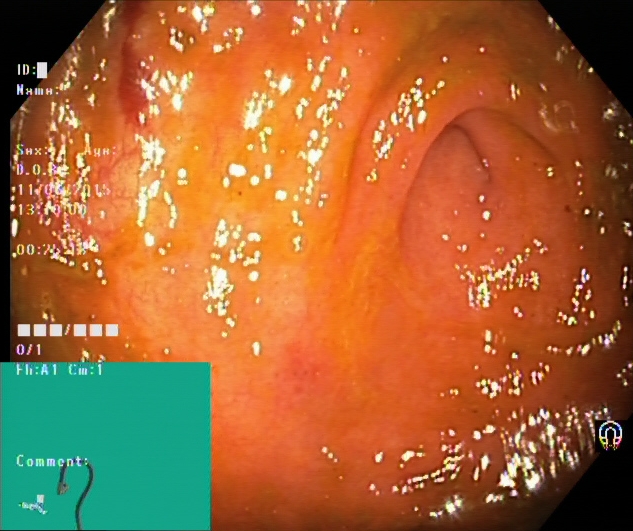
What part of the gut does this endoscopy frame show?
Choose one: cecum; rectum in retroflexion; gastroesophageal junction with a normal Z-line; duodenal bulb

cecum